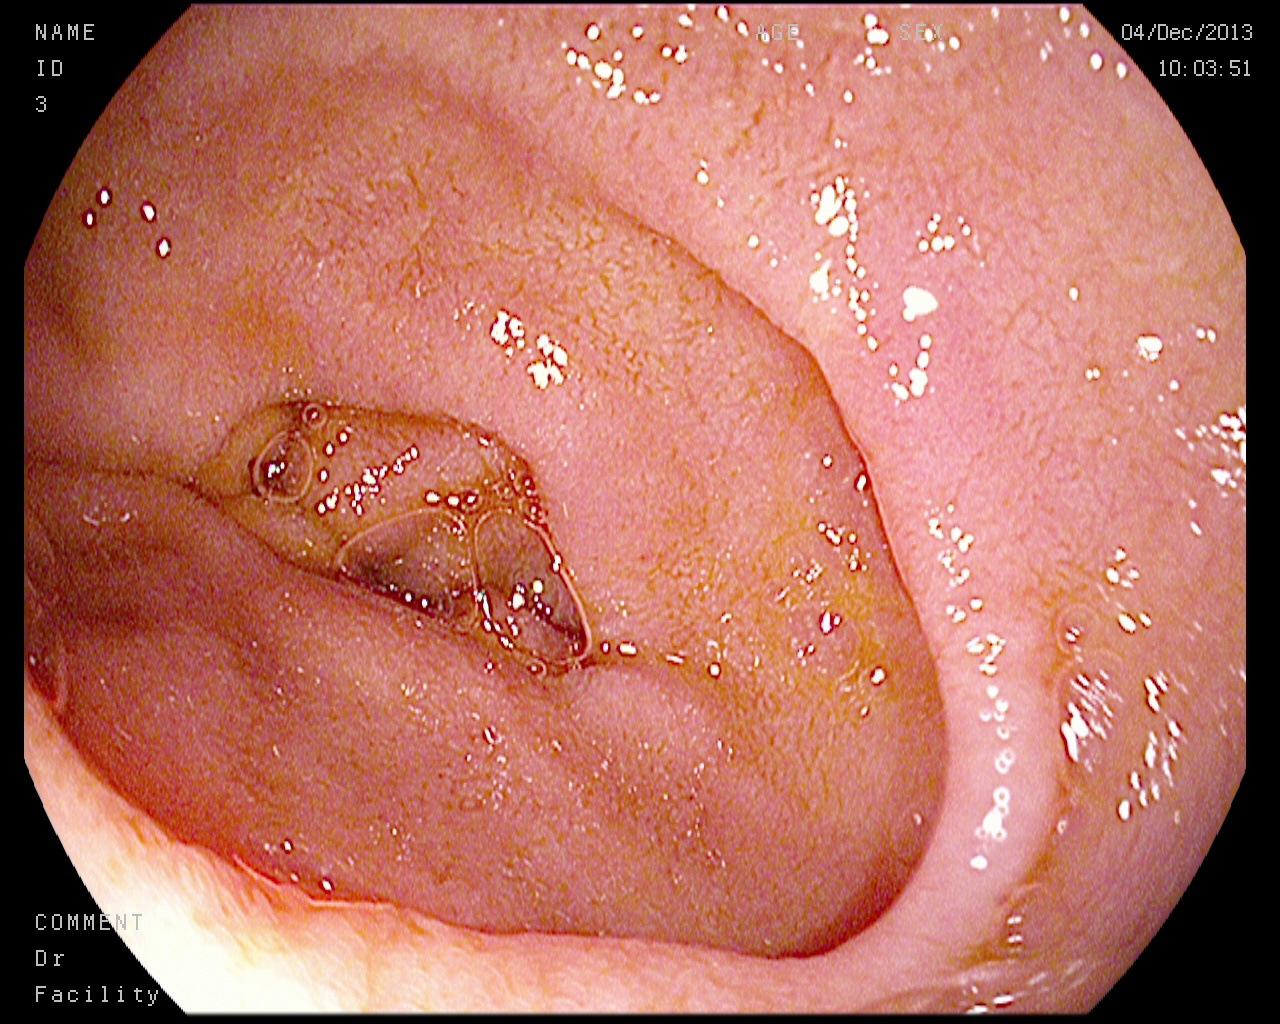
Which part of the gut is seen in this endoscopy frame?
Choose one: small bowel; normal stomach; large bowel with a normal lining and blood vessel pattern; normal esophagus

small bowel